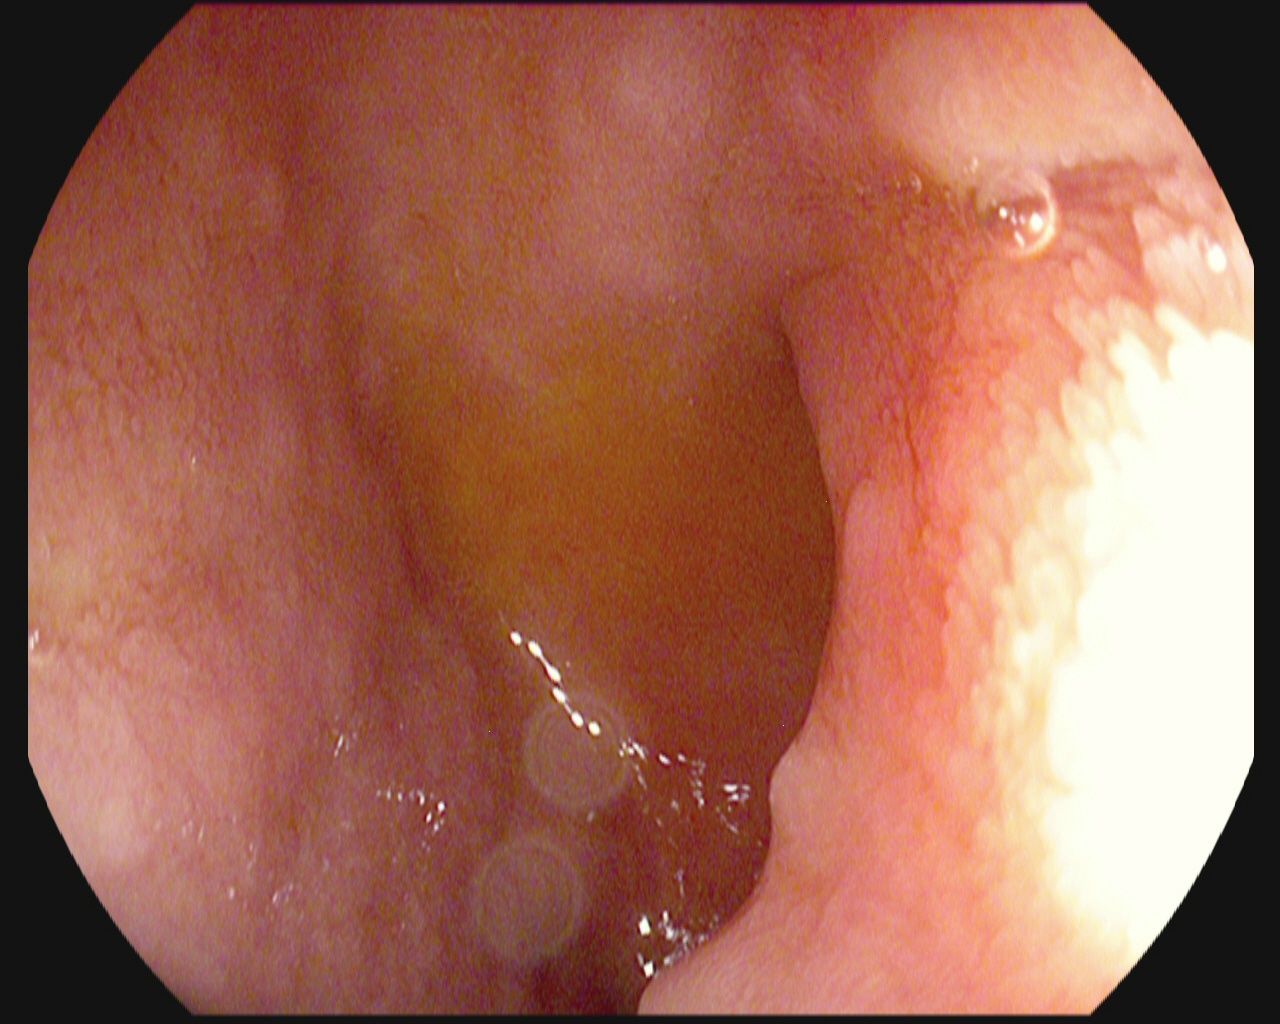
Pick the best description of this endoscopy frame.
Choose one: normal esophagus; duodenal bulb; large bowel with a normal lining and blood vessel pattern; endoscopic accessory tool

duodenal bulb